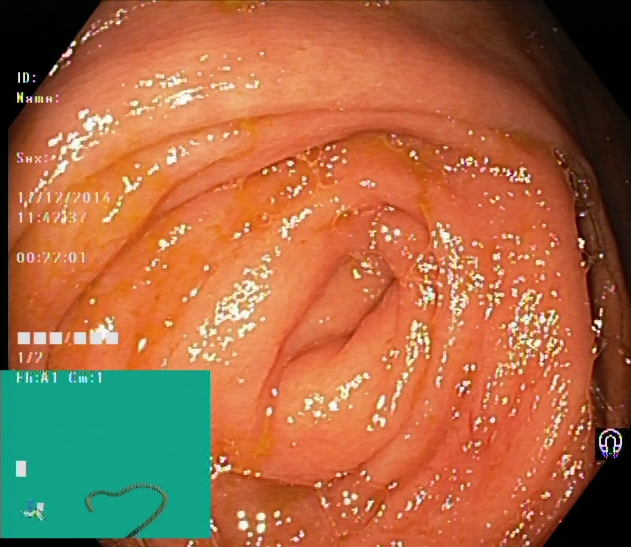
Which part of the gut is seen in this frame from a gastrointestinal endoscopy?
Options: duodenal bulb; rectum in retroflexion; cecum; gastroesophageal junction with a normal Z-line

cecum